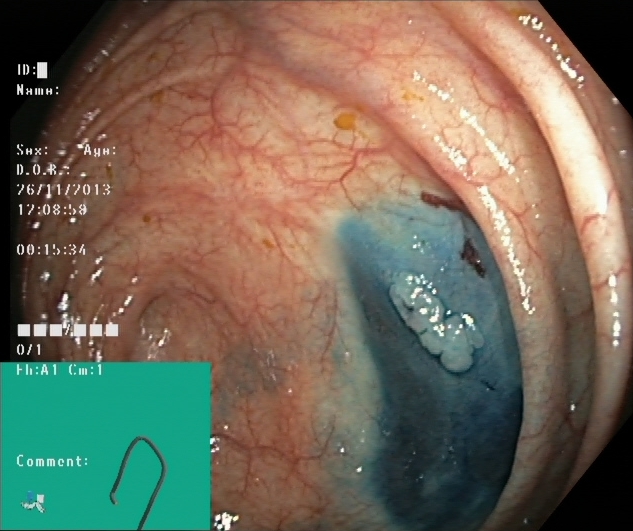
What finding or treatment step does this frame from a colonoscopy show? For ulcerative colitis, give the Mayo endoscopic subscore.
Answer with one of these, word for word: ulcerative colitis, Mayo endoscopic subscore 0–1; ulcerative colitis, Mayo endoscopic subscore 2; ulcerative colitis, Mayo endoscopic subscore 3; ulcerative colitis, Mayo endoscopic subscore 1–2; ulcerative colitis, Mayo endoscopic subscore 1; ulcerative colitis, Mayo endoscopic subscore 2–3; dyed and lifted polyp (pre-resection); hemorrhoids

dyed and lifted polyp (pre-resection)